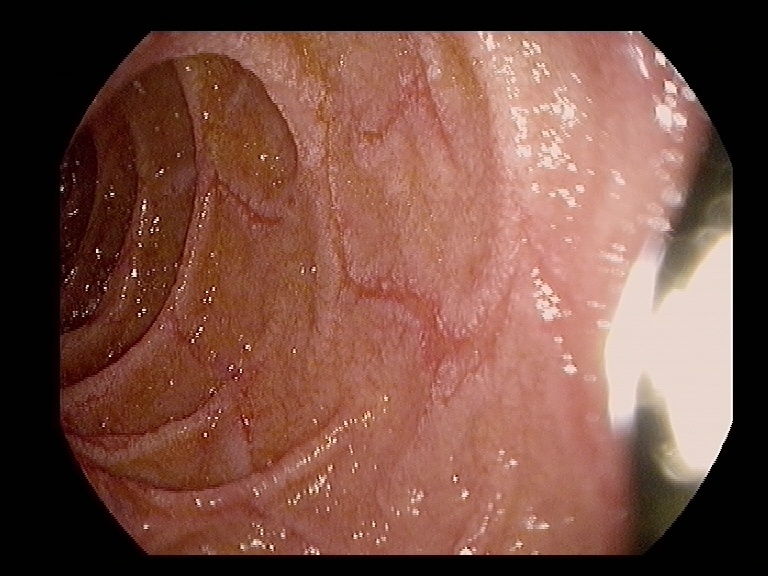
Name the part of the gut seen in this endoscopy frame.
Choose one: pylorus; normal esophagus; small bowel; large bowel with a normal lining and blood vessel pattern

small bowel